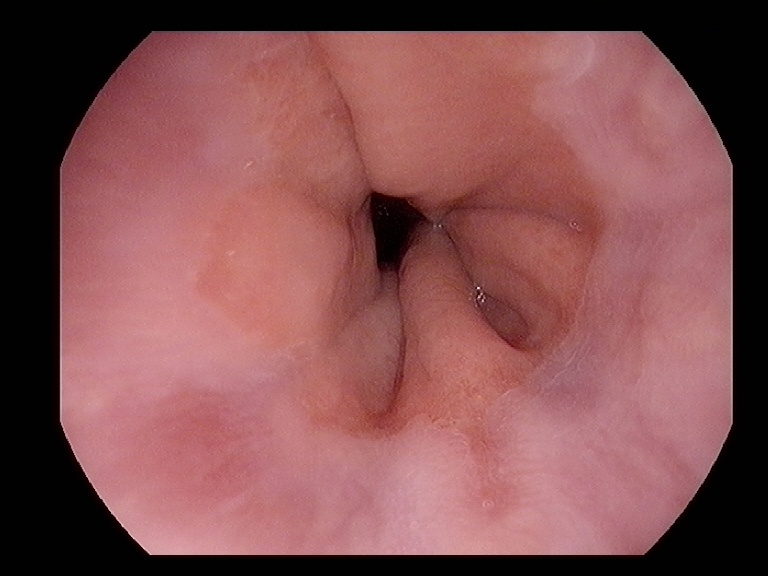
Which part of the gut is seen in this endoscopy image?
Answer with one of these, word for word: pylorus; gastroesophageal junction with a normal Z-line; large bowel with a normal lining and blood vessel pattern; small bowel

gastroesophageal junction with a normal Z-line